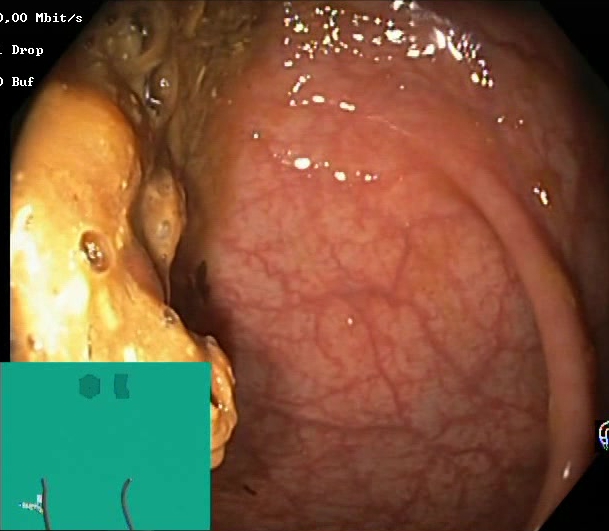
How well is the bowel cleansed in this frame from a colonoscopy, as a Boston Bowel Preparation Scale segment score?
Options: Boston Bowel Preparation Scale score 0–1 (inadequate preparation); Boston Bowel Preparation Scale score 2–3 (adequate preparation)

Boston Bowel Preparation Scale score 0–1 (inadequate preparation)